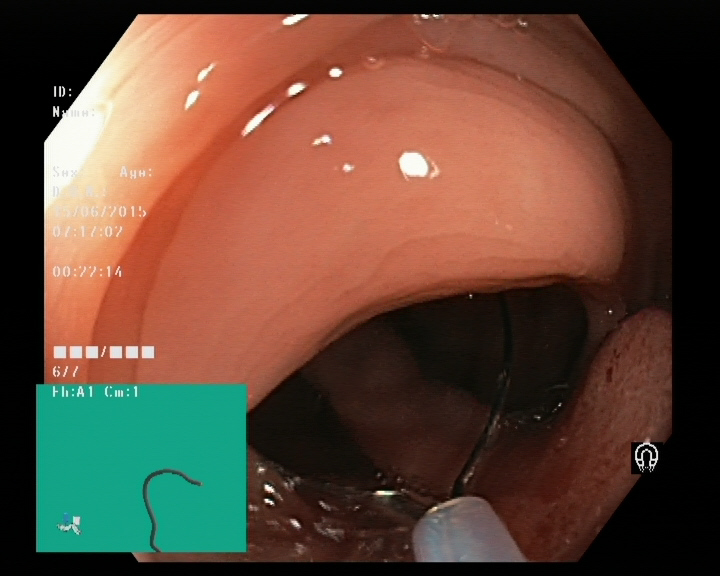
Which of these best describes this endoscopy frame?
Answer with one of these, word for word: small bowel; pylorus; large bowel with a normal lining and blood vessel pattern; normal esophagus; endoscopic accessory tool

endoscopic accessory tool